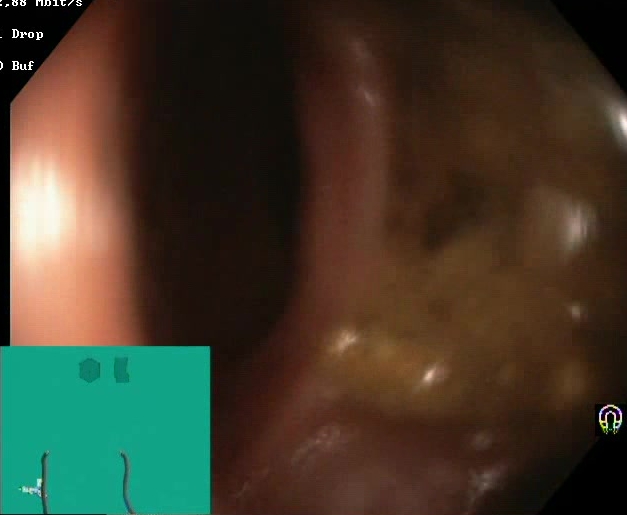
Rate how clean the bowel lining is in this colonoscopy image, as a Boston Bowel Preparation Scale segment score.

Boston Bowel Preparation Scale score 0–1 (inadequate preparation)